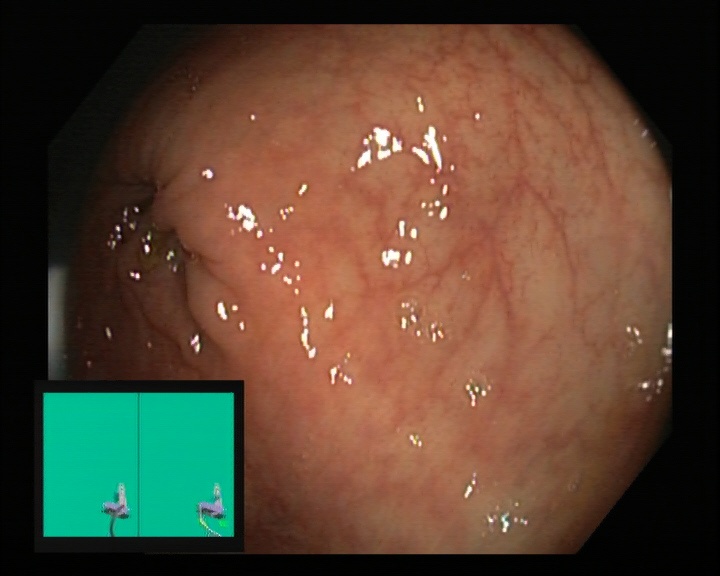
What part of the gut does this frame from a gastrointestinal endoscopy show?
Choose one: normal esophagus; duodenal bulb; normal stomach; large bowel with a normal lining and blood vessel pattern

large bowel with a normal lining and blood vessel pattern